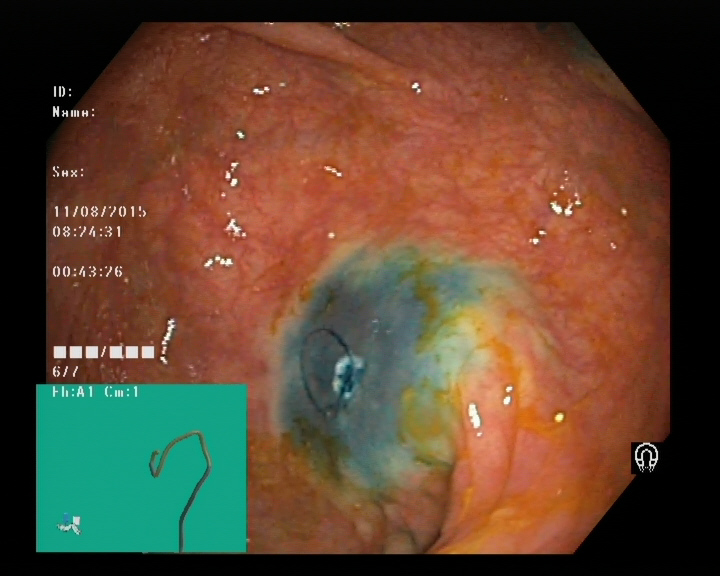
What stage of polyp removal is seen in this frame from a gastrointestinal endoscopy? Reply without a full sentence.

dyed resection margin (post-polypectomy)